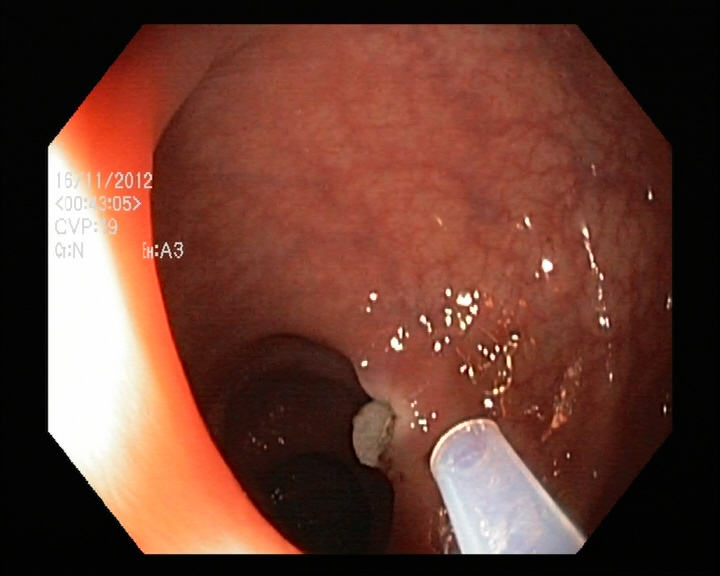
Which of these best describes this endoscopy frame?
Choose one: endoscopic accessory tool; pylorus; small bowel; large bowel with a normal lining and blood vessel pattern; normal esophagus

endoscopic accessory tool